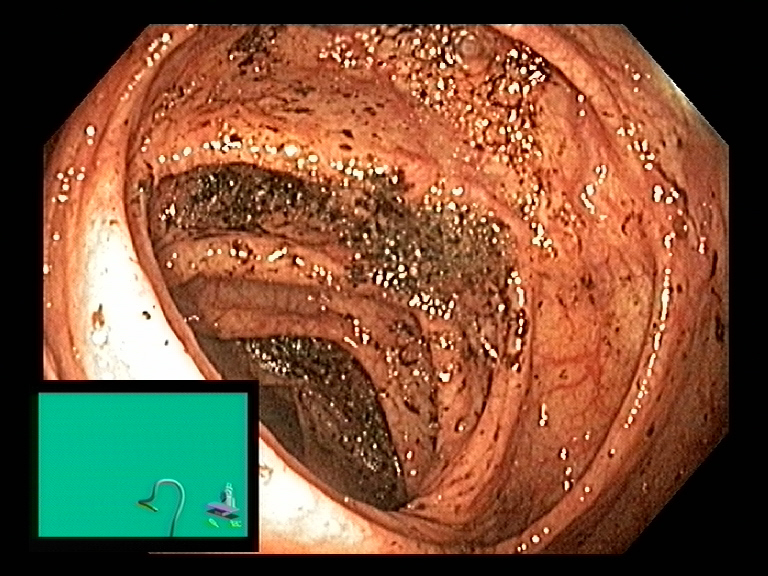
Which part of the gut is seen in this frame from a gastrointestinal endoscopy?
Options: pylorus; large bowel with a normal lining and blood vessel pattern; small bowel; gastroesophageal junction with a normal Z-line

large bowel with a normal lining and blood vessel pattern